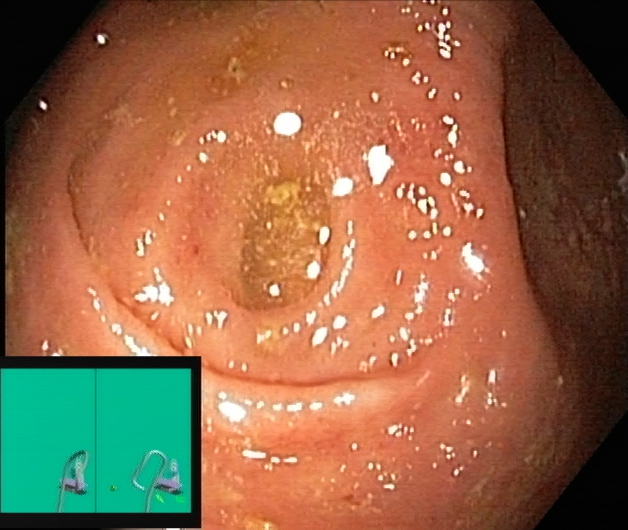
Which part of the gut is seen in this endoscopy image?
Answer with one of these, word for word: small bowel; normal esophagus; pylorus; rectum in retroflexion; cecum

cecum